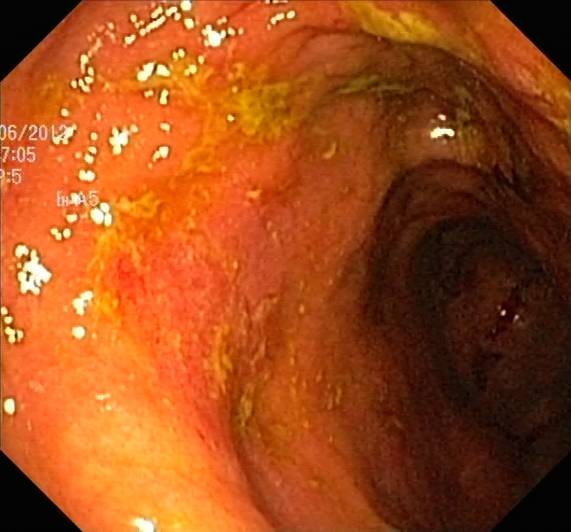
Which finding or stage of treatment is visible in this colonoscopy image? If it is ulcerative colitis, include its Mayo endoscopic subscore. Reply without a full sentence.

ulcerative colitis, Mayo endoscopic subscore 2